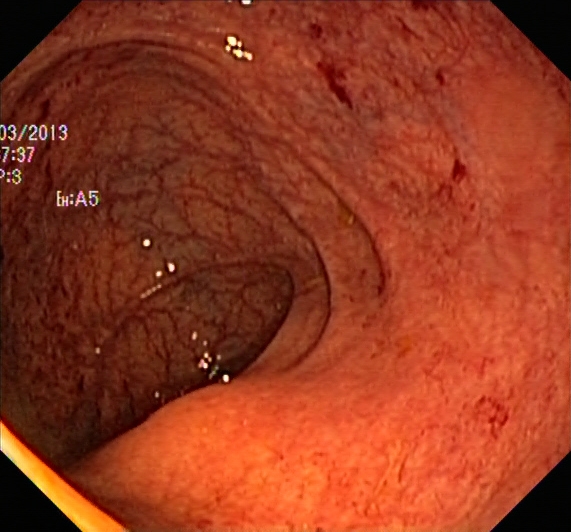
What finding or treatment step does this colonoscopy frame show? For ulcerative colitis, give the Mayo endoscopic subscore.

ulcerative colitis, Mayo endoscopic subscore 1